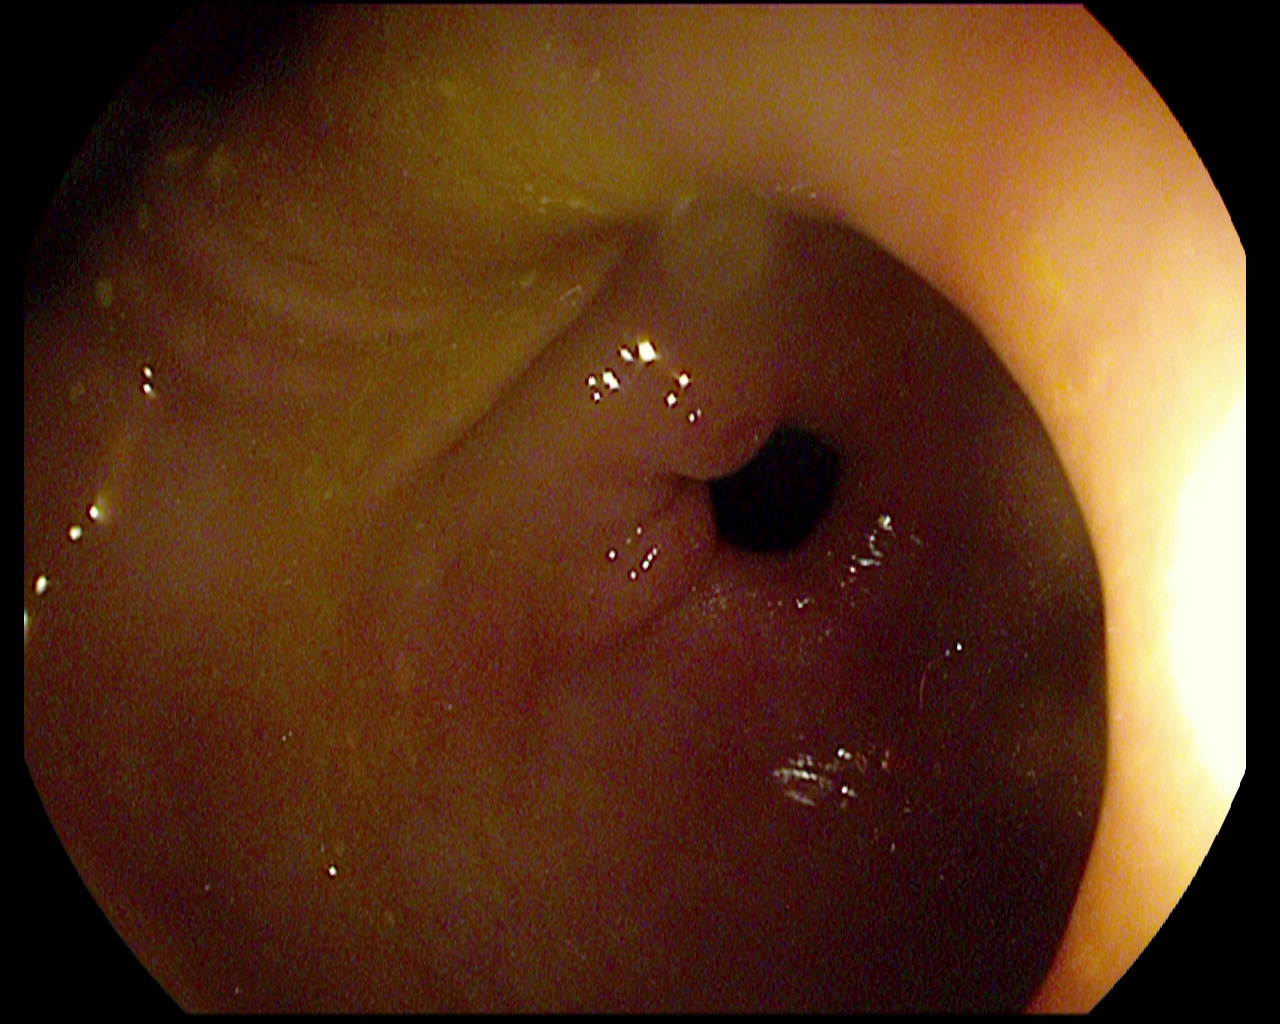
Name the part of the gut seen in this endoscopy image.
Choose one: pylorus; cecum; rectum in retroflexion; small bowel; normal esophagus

pylorus